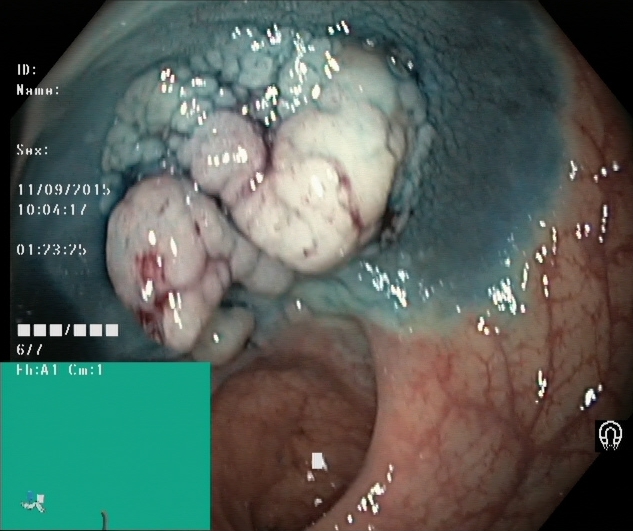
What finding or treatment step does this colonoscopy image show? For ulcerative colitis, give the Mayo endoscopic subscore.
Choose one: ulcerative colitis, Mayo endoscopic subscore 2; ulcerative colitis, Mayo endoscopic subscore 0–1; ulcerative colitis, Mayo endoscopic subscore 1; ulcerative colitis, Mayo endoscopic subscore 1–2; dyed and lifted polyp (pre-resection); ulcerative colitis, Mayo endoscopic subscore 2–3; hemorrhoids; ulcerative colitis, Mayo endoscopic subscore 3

dyed and lifted polyp (pre-resection)